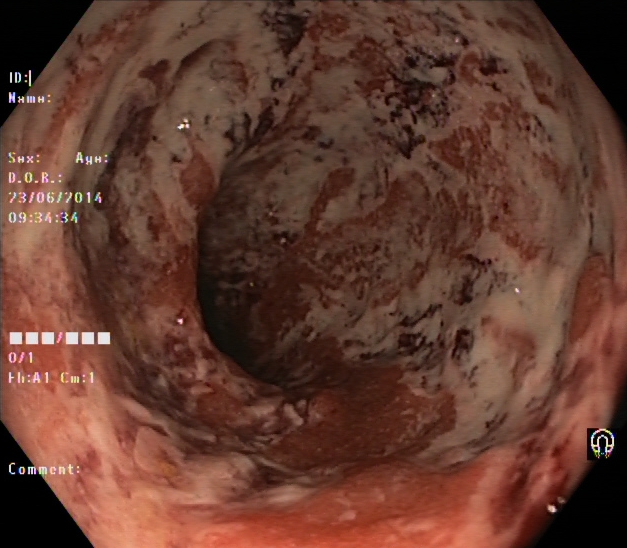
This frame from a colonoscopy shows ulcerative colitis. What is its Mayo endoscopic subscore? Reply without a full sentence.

ulcerative colitis, Mayo endoscopic subscore 3